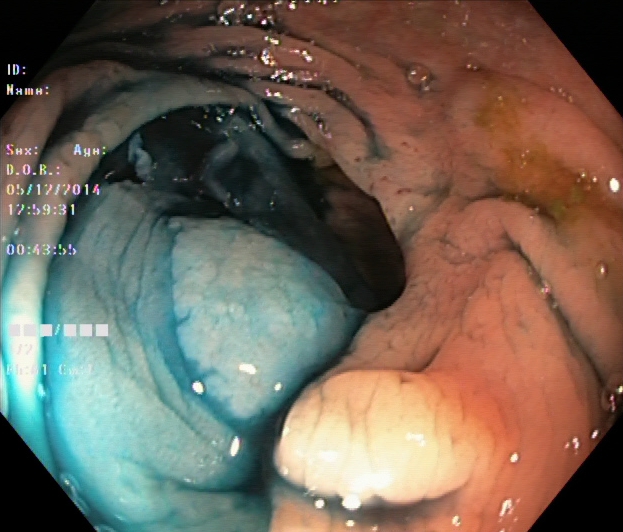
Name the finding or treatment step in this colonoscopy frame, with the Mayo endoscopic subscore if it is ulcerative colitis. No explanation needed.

dyed and lifted polyp (pre-resection)